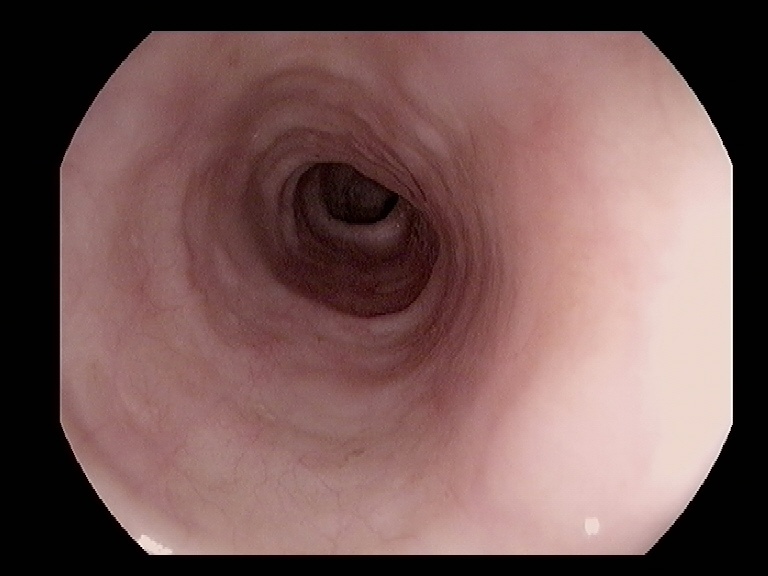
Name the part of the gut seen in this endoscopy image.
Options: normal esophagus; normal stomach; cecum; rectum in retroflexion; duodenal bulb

normal esophagus